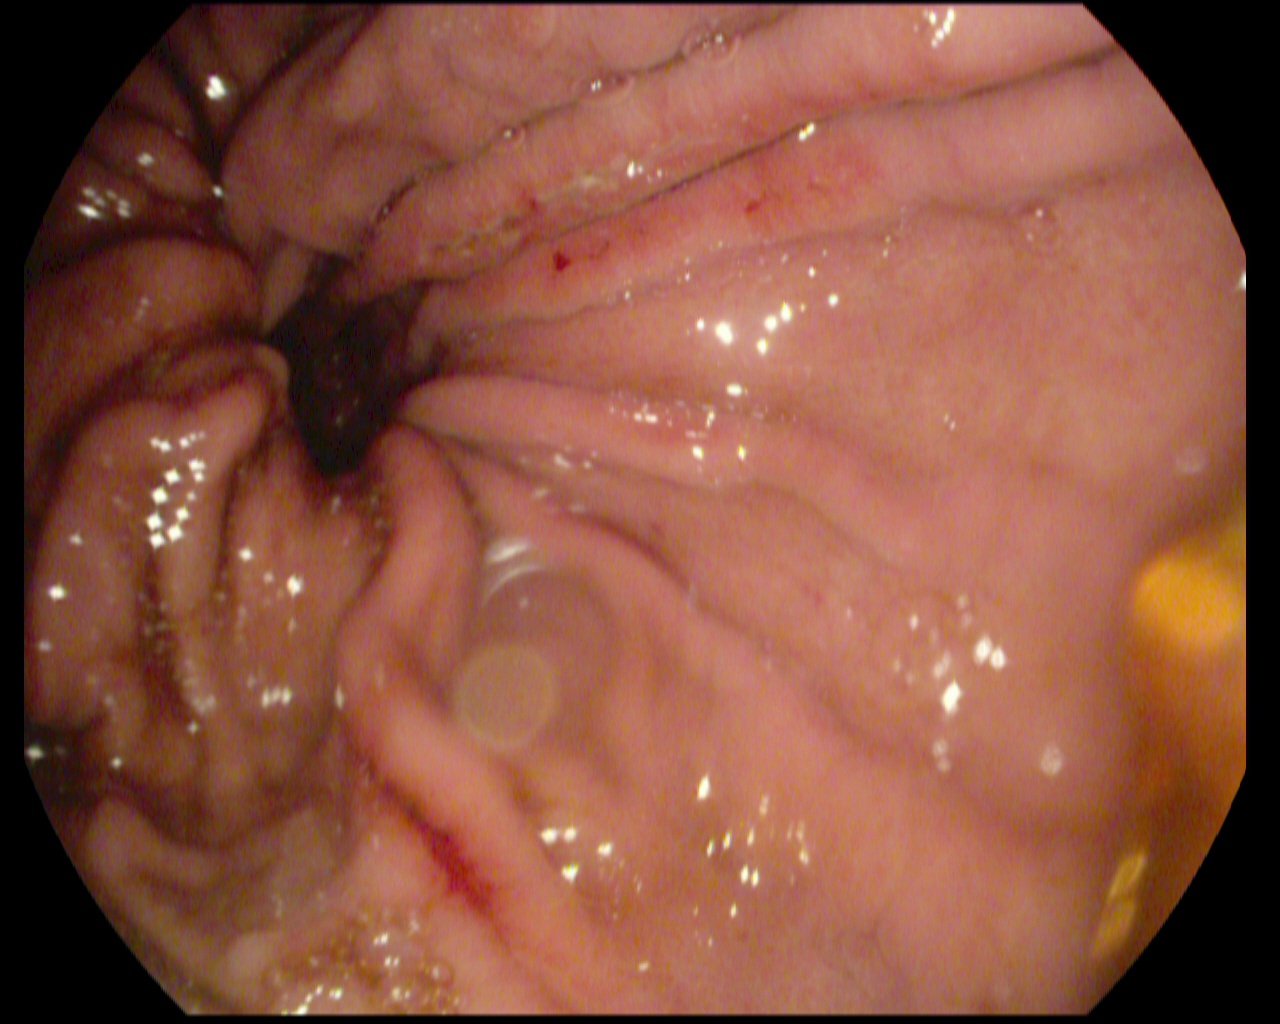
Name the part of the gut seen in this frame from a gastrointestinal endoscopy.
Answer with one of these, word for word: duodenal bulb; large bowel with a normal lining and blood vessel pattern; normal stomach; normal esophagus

normal stomach